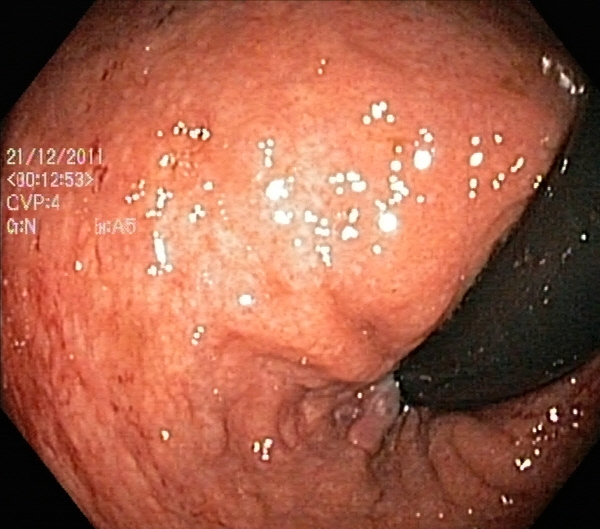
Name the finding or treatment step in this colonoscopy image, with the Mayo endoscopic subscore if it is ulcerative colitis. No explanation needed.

ulcerative colitis, Mayo endoscopic subscore 0–1